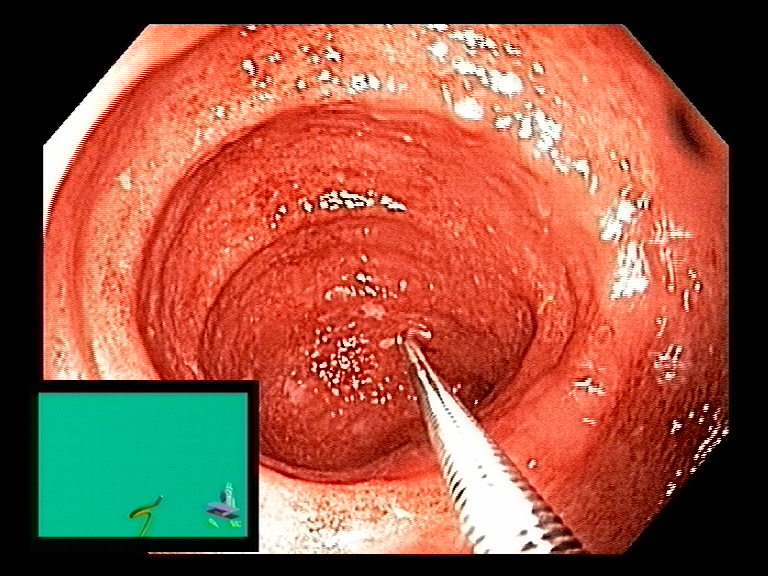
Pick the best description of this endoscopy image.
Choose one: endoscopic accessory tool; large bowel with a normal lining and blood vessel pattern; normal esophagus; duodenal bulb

endoscopic accessory tool